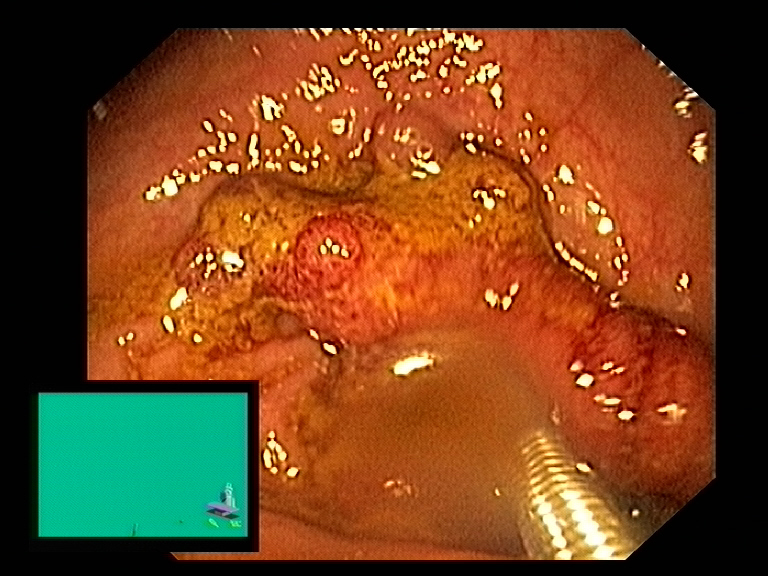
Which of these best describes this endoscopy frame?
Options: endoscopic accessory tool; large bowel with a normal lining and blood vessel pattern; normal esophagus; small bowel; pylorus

endoscopic accessory tool